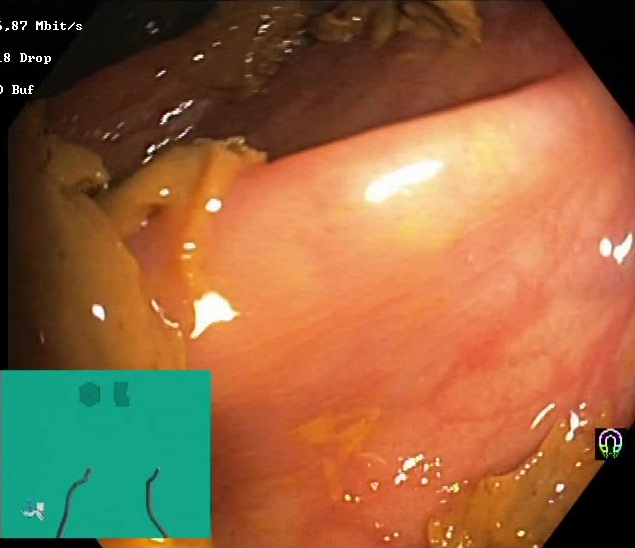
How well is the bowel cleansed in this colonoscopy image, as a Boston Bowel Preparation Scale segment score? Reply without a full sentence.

Boston Bowel Preparation Scale score 0–1 (inadequate preparation)